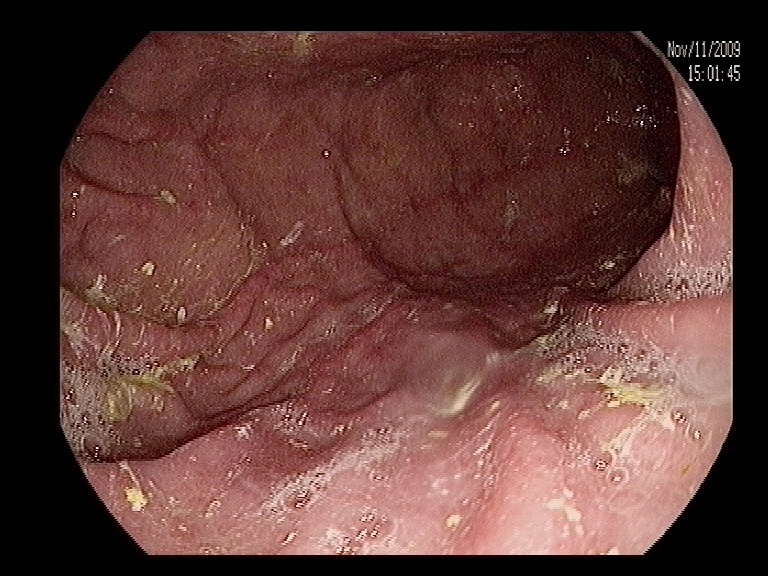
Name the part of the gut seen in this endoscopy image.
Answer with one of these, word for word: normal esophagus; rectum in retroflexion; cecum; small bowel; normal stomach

normal stomach